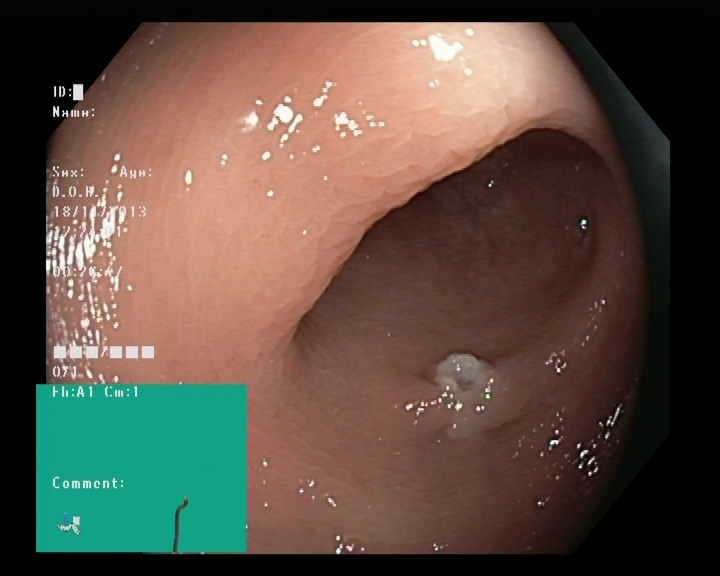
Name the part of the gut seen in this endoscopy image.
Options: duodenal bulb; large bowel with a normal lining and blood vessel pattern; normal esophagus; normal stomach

large bowel with a normal lining and blood vessel pattern